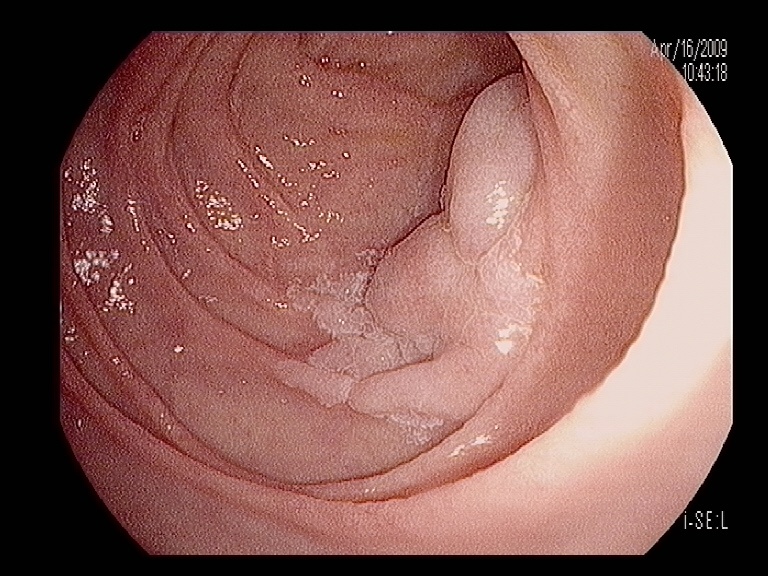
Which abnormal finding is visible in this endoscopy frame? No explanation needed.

gastric polyp